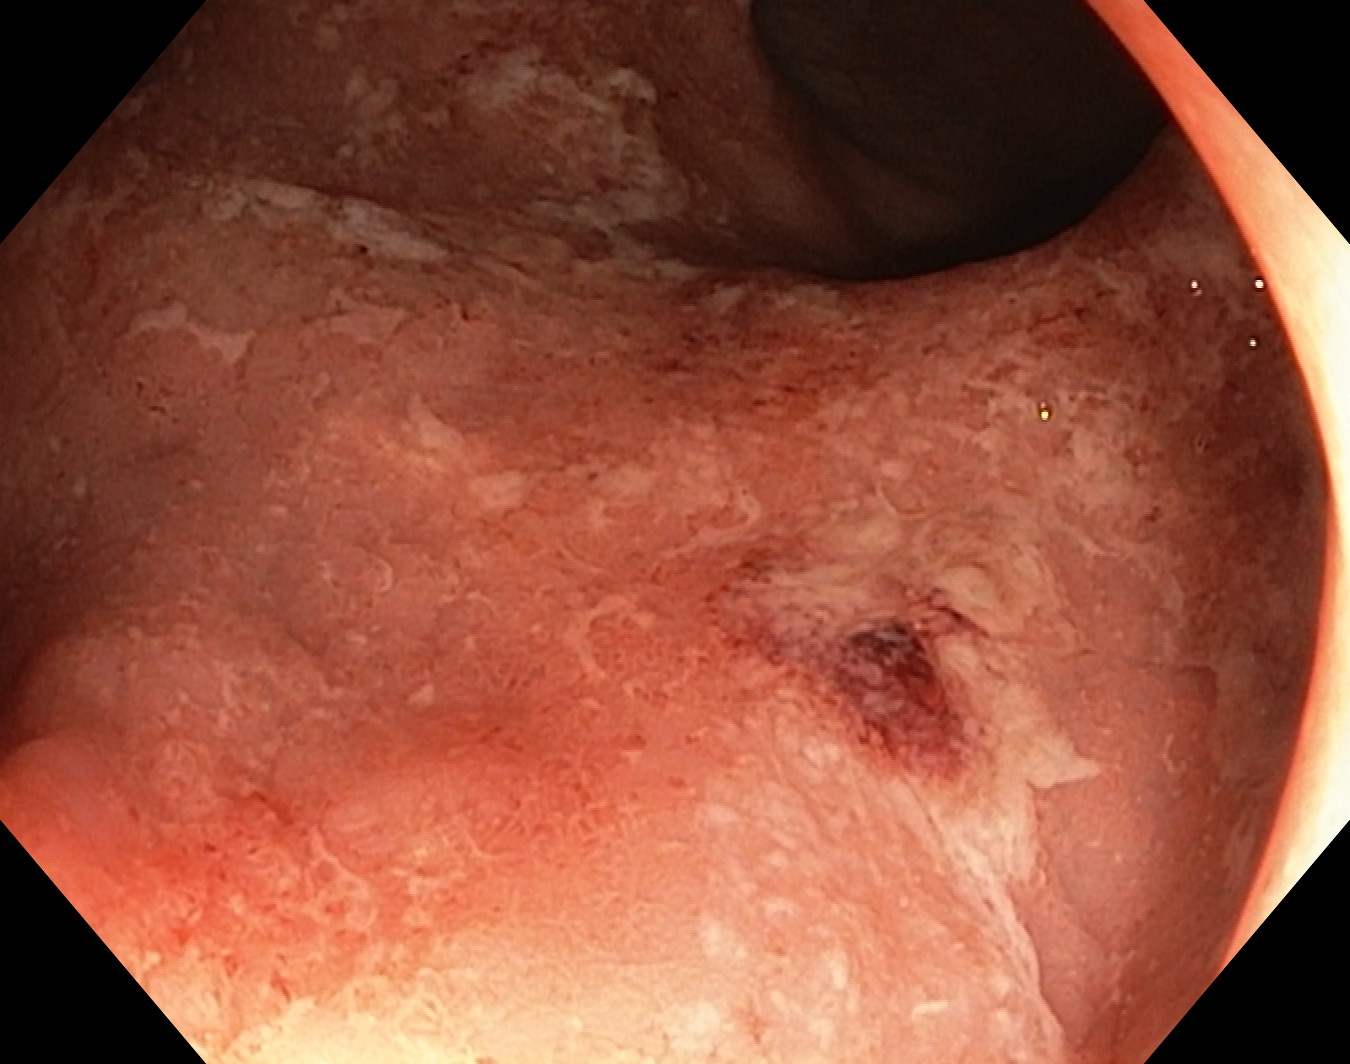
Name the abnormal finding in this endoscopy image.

mucosal inflammation of the large bowel